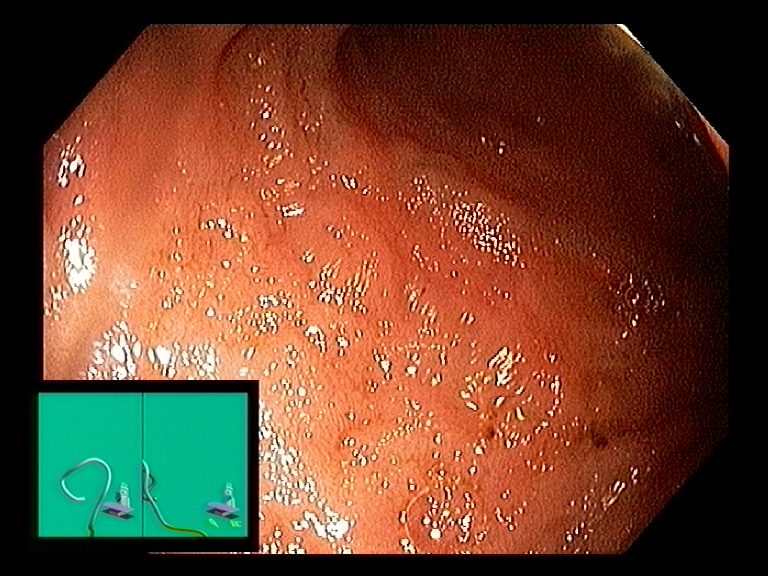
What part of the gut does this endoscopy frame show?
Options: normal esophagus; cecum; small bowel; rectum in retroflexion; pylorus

small bowel